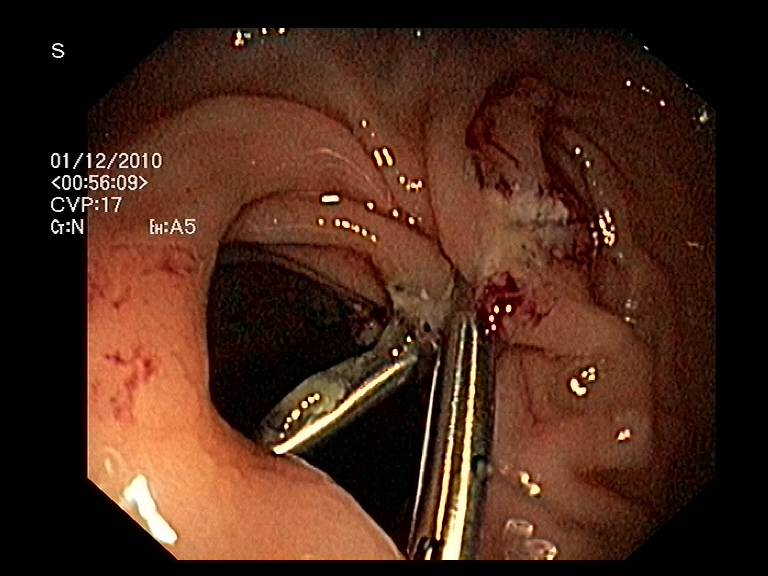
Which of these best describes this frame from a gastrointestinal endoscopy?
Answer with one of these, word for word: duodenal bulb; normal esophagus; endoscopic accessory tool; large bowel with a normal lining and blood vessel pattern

endoscopic accessory tool